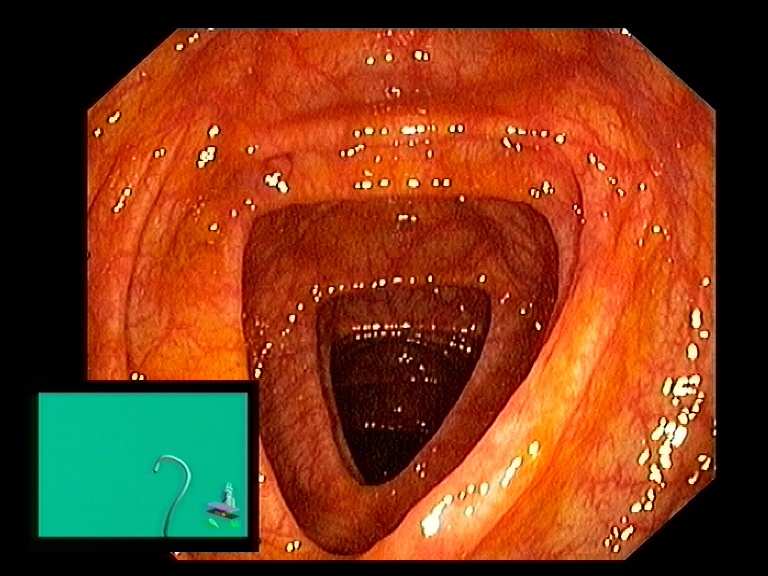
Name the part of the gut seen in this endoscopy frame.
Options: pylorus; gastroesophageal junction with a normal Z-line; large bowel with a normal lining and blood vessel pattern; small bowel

large bowel with a normal lining and blood vessel pattern